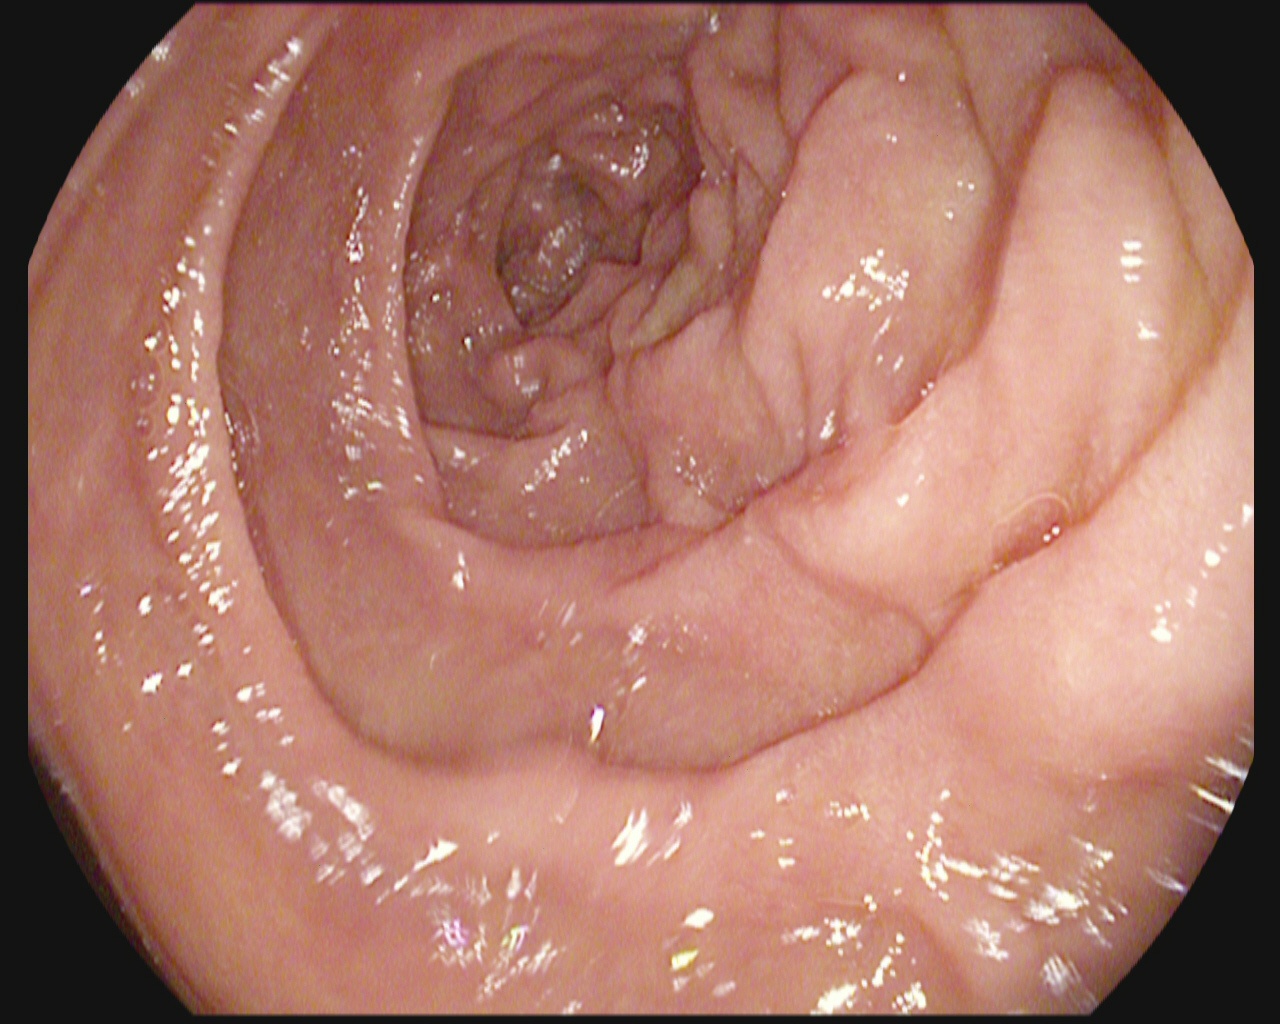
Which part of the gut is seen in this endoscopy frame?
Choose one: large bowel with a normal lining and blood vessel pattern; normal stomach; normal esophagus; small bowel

small bowel